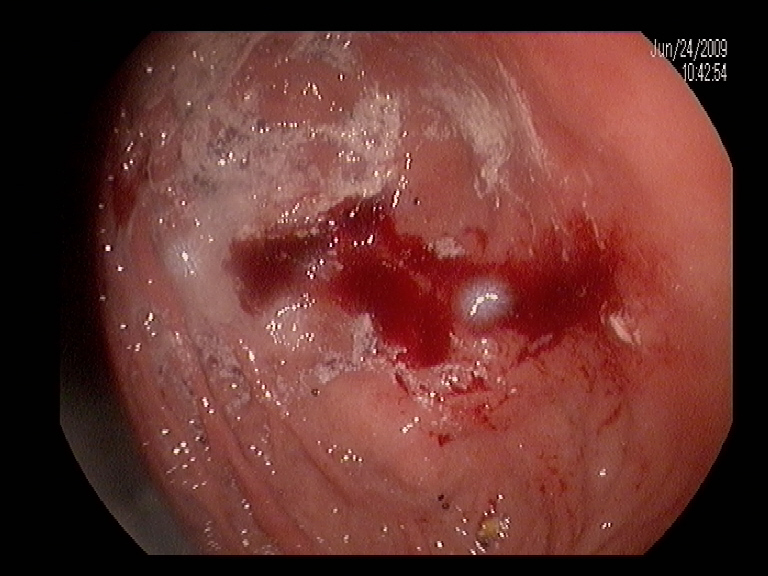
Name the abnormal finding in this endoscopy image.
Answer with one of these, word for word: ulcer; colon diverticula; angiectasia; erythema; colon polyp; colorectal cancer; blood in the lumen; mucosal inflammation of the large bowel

blood in the lumen